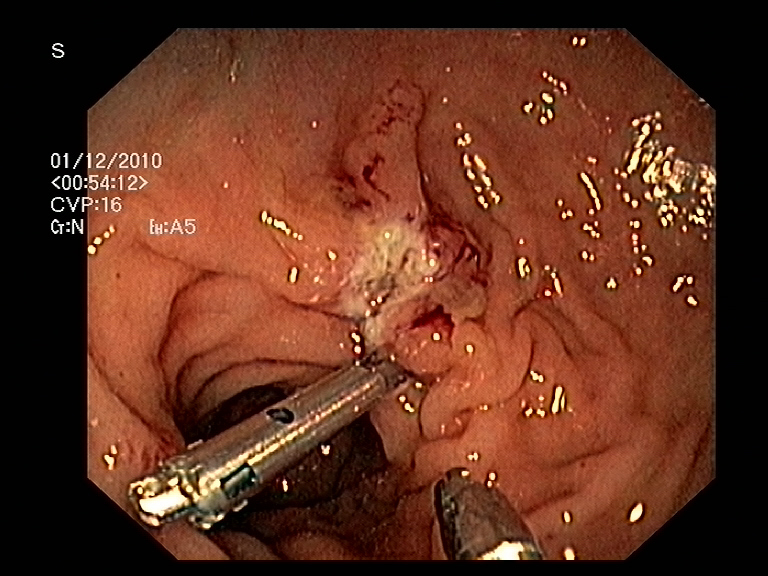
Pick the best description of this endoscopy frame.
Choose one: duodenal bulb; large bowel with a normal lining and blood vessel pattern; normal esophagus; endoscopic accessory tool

endoscopic accessory tool